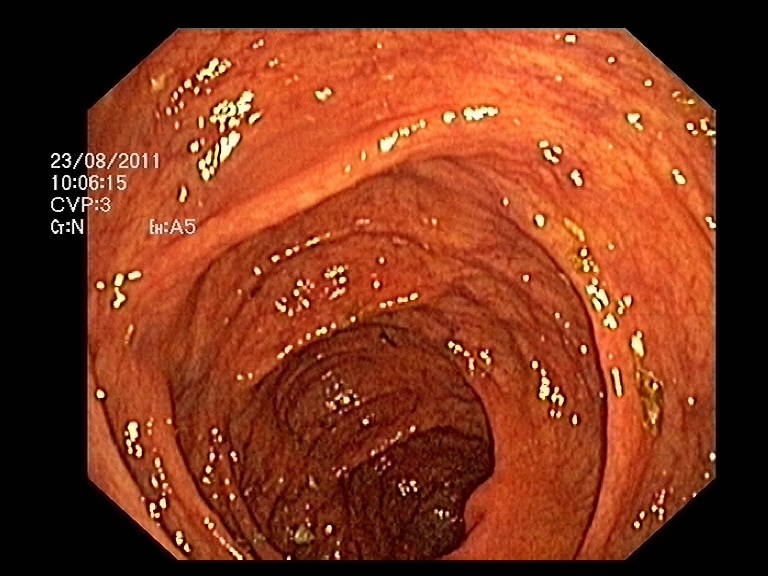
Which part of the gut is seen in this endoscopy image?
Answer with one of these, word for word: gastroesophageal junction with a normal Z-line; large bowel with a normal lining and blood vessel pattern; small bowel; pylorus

large bowel with a normal lining and blood vessel pattern